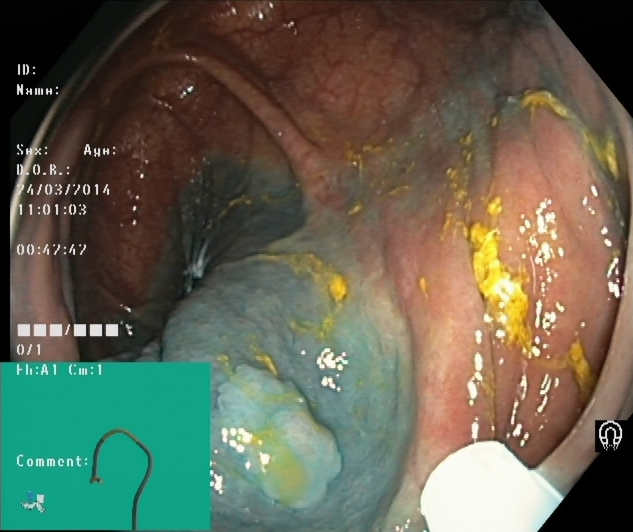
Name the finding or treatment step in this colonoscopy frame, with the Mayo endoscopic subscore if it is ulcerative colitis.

dyed and lifted polyp (pre-resection)